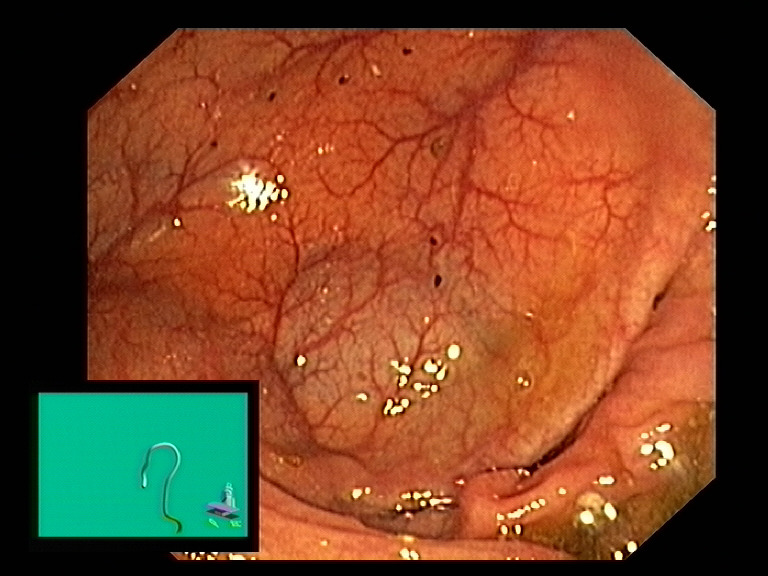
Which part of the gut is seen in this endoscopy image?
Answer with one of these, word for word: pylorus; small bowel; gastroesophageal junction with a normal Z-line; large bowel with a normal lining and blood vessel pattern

large bowel with a normal lining and blood vessel pattern